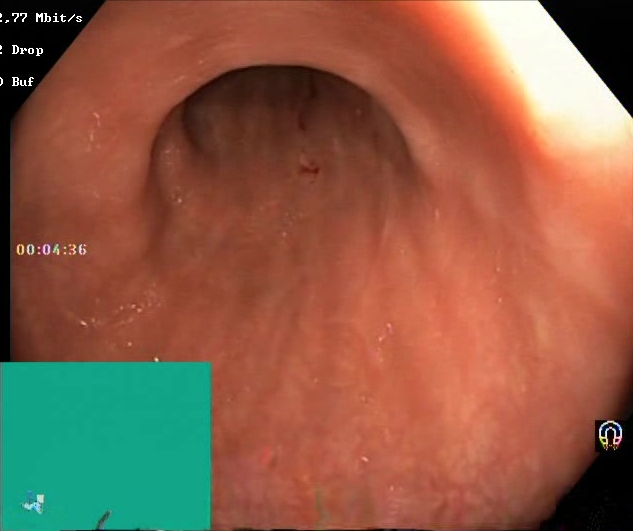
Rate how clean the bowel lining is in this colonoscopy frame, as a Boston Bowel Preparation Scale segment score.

Boston Bowel Preparation Scale score 2–3 (adequate preparation)